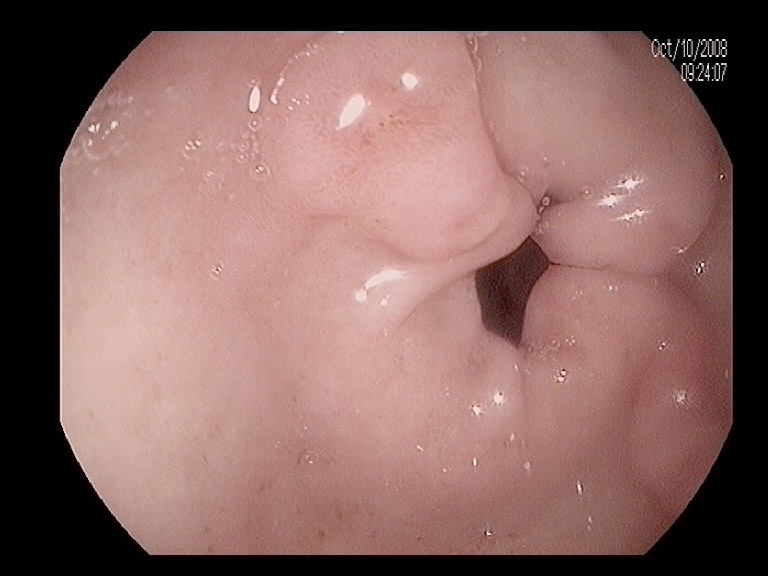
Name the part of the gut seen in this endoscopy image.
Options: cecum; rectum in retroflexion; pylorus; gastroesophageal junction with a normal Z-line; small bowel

pylorus